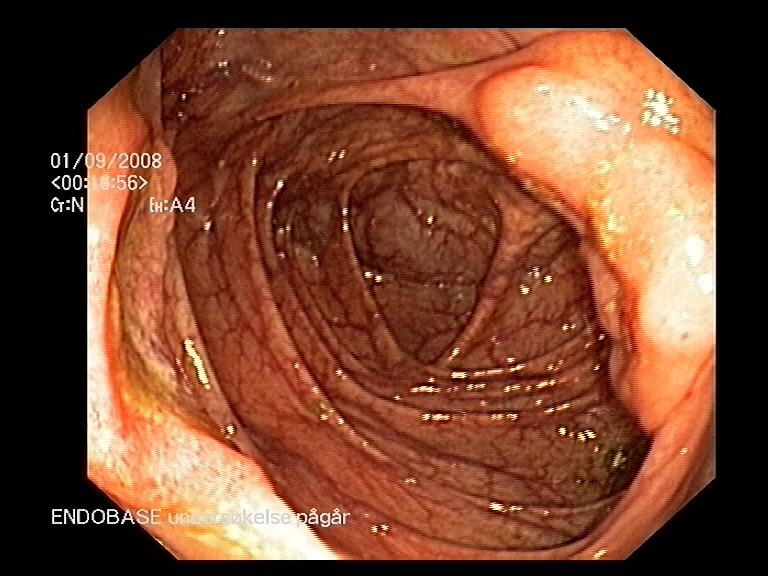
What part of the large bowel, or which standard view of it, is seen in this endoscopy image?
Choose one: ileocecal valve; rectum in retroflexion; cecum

ileocecal valve